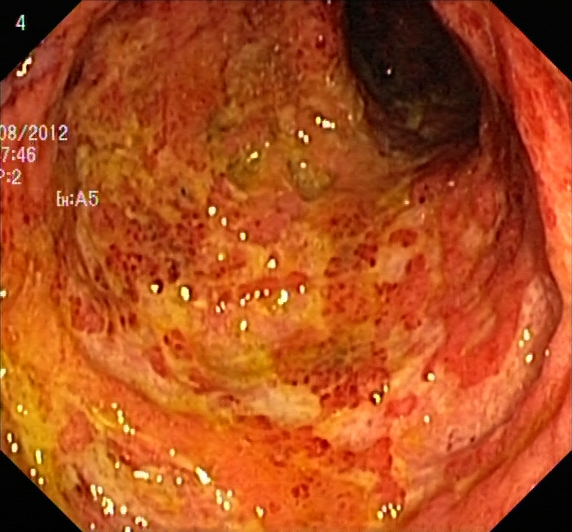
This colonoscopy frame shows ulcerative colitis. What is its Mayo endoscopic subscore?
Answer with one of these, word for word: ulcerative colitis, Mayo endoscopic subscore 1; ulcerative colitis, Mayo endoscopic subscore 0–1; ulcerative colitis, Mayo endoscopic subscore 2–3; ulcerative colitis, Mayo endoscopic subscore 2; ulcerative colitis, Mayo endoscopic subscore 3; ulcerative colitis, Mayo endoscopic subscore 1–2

ulcerative colitis, Mayo endoscopic subscore 3